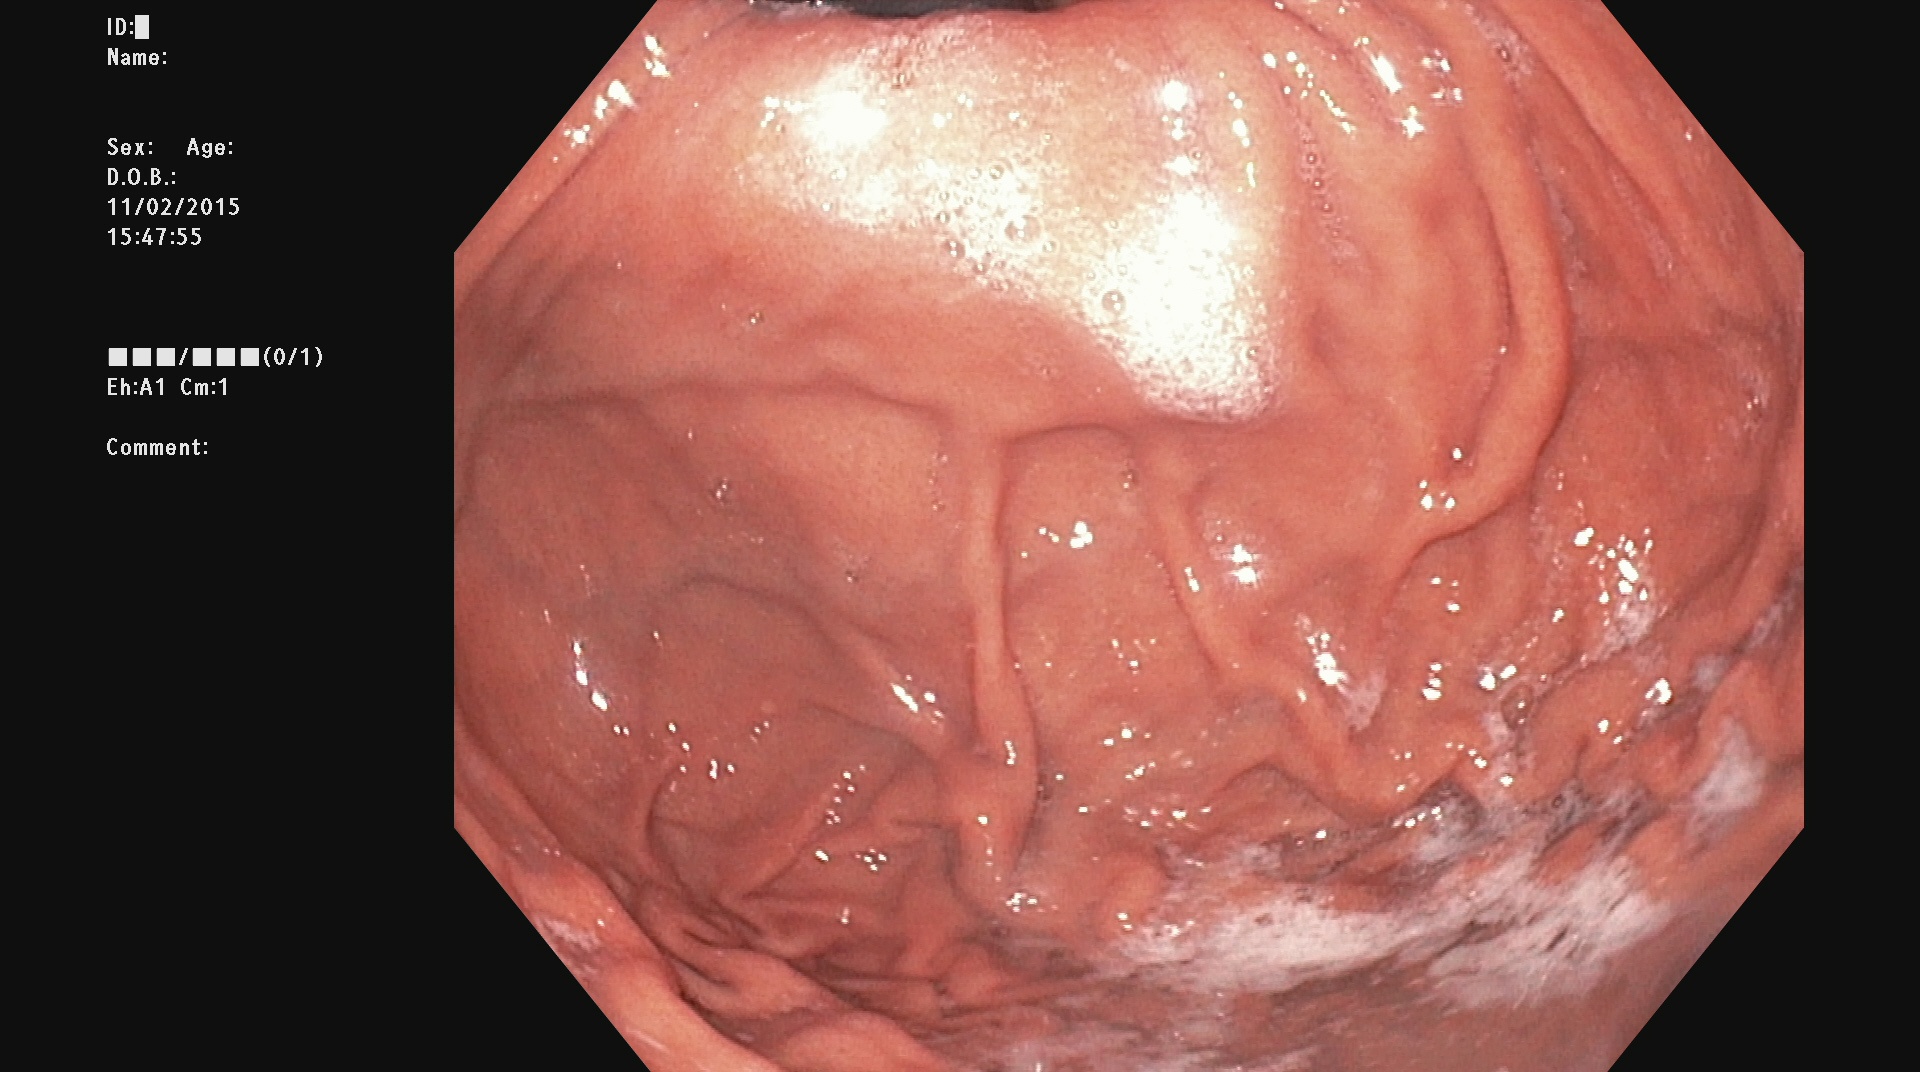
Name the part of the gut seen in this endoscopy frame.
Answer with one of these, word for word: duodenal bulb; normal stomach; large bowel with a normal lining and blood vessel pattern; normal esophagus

normal stomach